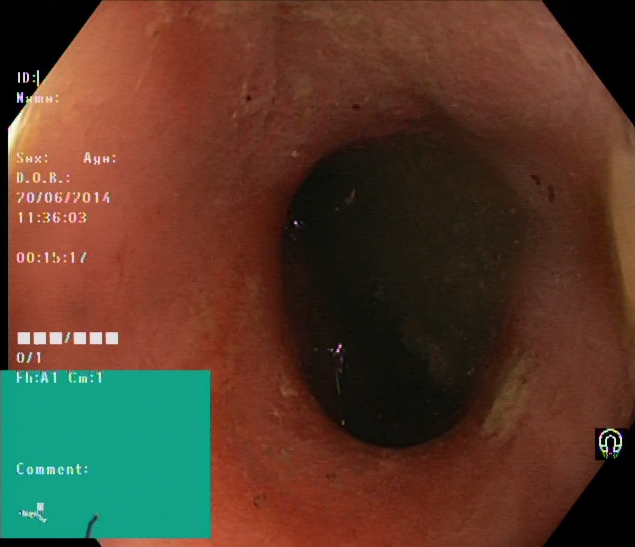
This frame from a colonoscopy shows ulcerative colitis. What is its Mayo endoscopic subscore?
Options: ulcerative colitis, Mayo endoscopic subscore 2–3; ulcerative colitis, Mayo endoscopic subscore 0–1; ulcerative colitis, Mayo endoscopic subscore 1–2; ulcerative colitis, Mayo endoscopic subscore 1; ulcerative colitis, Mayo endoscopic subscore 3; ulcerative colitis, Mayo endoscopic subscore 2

ulcerative colitis, Mayo endoscopic subscore 2